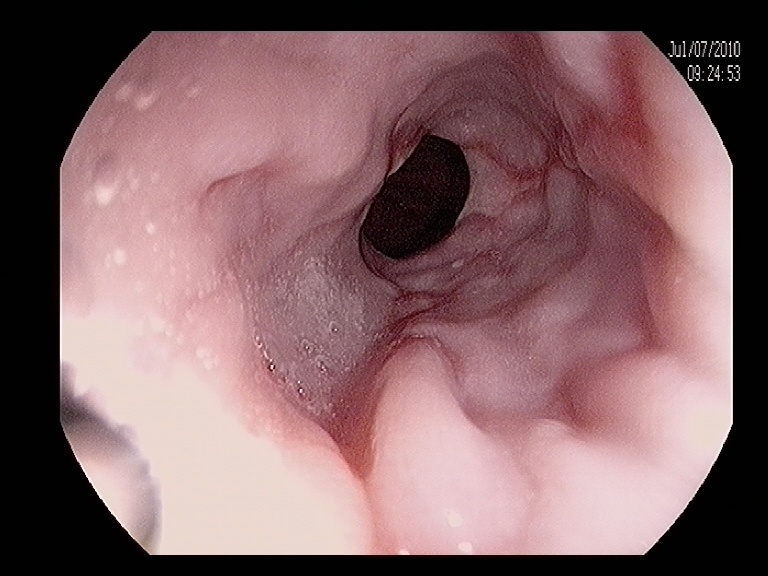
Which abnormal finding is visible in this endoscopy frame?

esophagitis